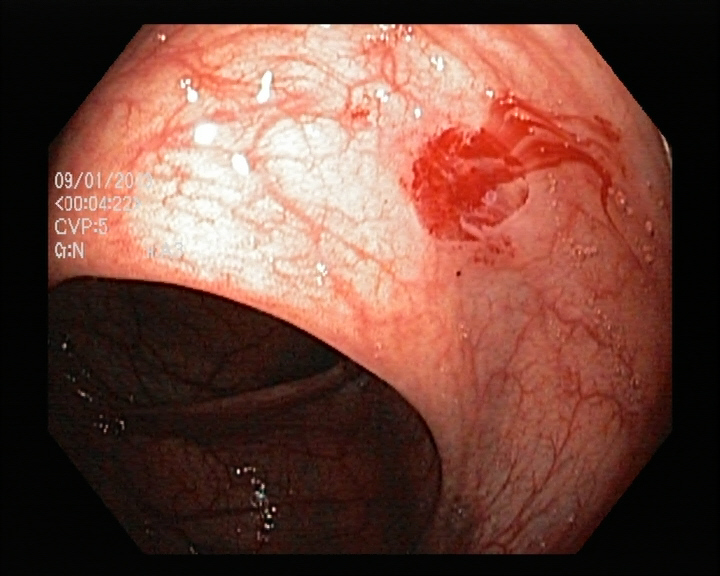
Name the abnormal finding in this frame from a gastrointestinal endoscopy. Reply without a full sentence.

blood in the lumen